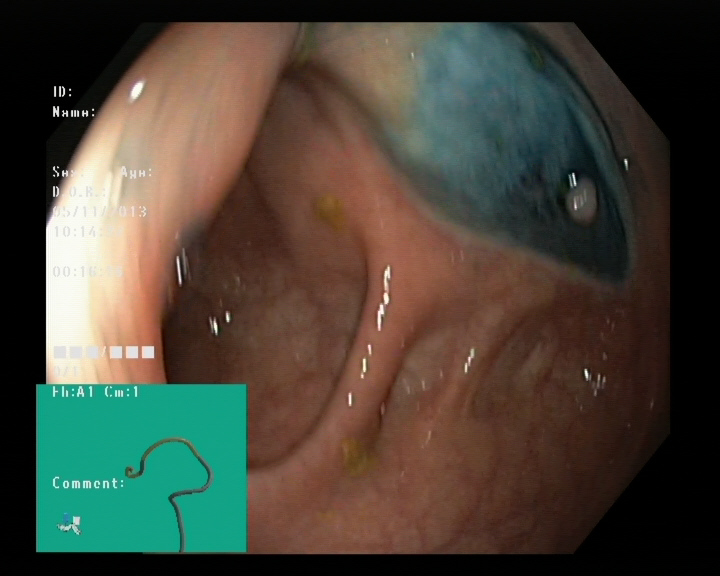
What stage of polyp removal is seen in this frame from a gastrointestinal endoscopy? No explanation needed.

dyed and lifted polyp (pre-resection)